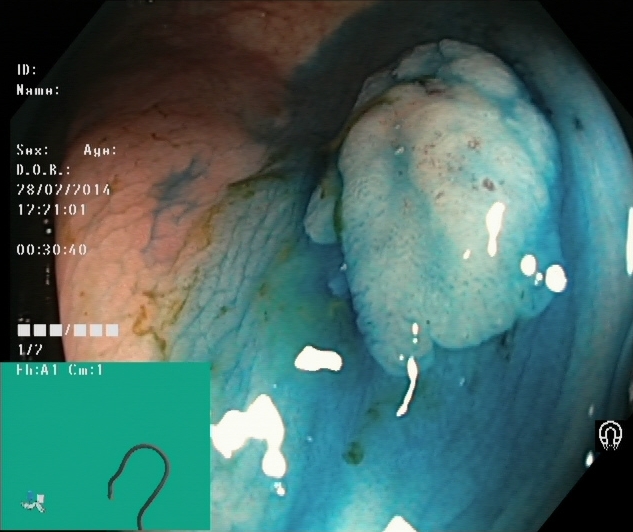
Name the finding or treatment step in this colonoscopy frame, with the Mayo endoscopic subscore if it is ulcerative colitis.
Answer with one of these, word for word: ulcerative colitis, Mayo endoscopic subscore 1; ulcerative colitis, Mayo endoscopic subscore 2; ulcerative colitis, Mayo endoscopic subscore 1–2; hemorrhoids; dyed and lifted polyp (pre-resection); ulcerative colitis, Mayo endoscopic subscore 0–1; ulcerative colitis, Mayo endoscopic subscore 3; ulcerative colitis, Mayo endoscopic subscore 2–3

dyed and lifted polyp (pre-resection)